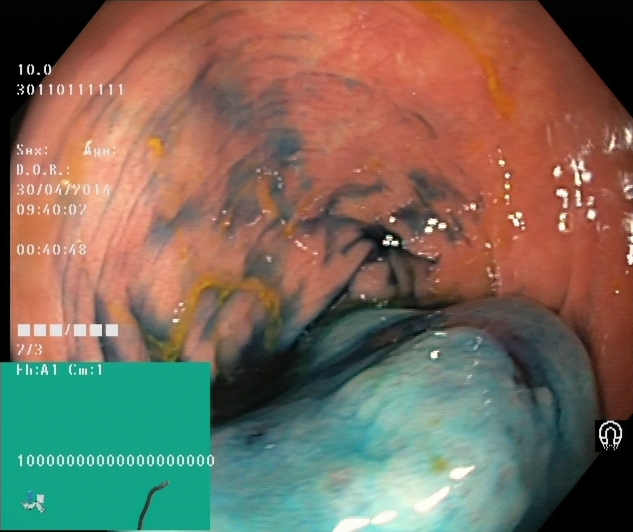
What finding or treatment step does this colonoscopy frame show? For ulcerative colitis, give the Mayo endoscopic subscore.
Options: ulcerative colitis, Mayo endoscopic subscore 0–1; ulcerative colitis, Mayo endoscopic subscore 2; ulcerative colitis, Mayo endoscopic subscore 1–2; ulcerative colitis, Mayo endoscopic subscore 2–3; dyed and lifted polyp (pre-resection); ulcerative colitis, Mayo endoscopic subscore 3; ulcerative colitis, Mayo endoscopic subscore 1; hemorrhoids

dyed and lifted polyp (pre-resection)